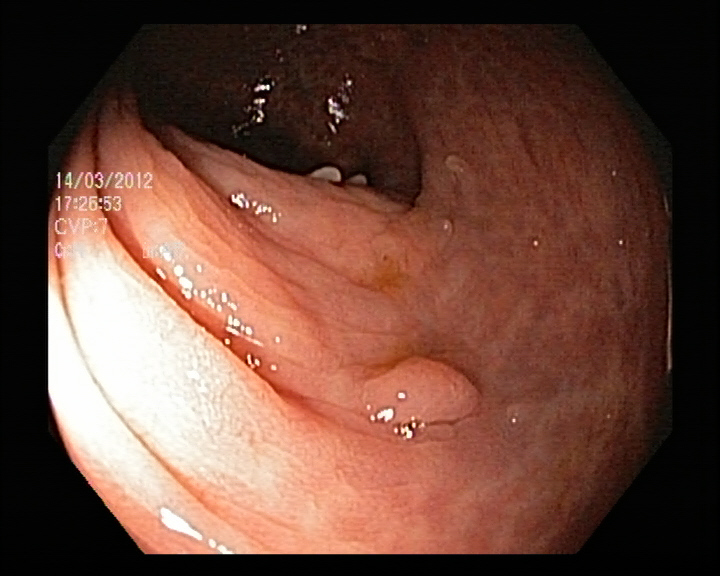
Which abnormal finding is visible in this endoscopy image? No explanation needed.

colon polyp